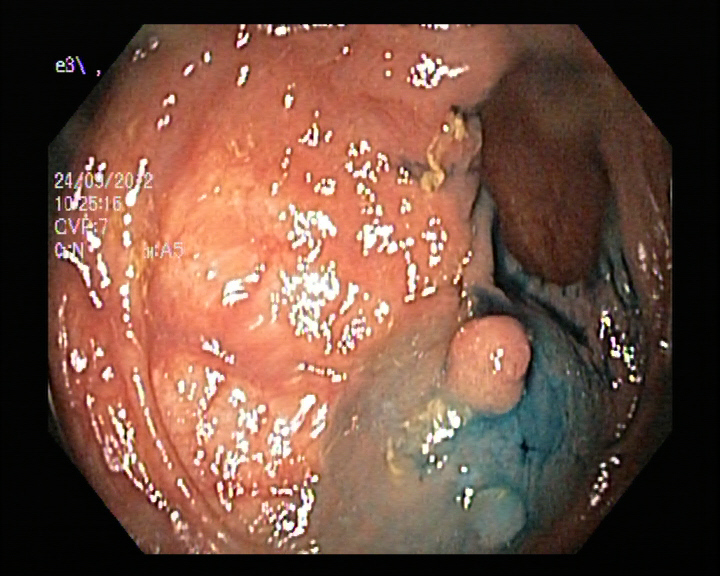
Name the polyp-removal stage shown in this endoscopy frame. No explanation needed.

dyed and lifted polyp (pre-resection)